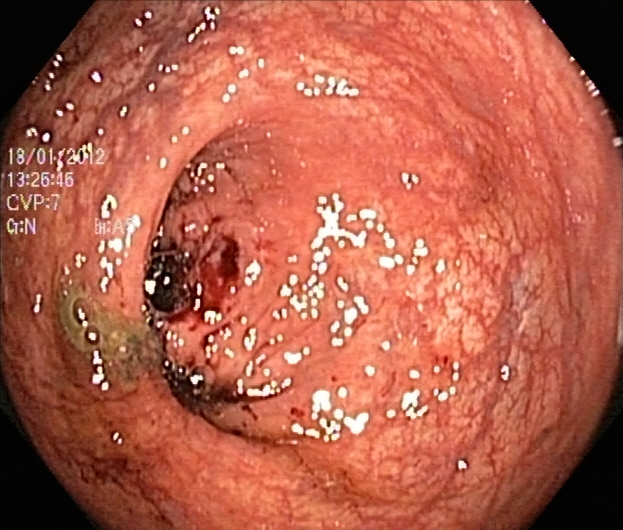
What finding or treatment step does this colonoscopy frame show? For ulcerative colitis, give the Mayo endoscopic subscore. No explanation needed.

ulcerative colitis, Mayo endoscopic subscore 1